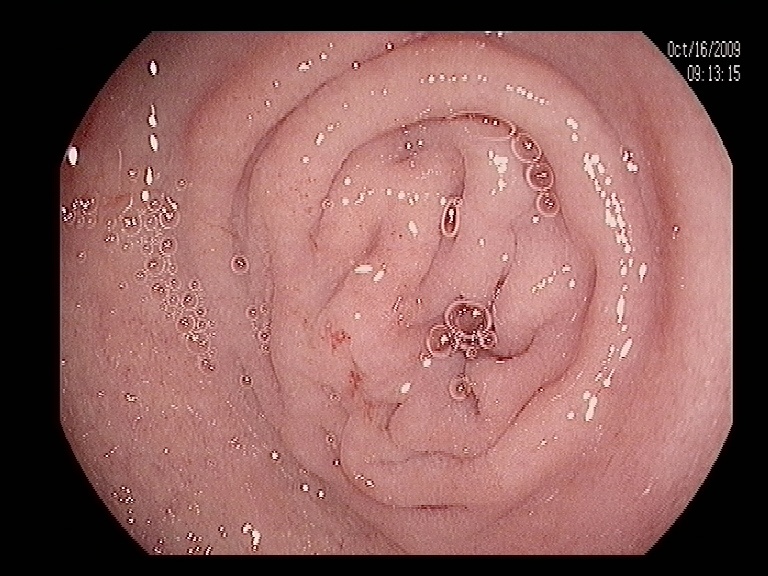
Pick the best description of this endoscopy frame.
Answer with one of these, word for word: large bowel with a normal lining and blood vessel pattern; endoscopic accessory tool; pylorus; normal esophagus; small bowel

small bowel